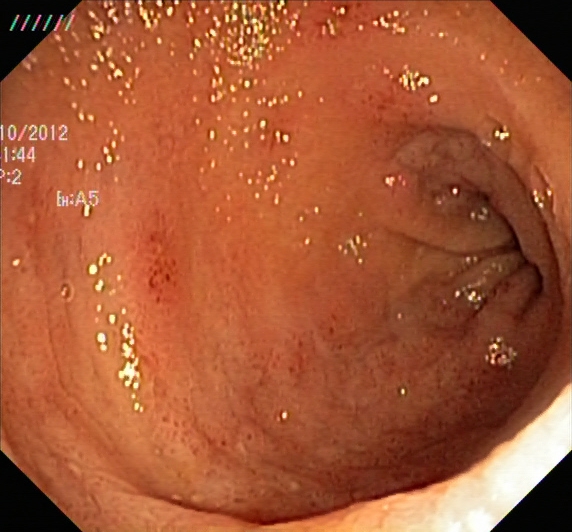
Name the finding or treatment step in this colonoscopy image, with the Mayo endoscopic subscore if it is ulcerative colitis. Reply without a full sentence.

ulcerative colitis, Mayo endoscopic subscore 2